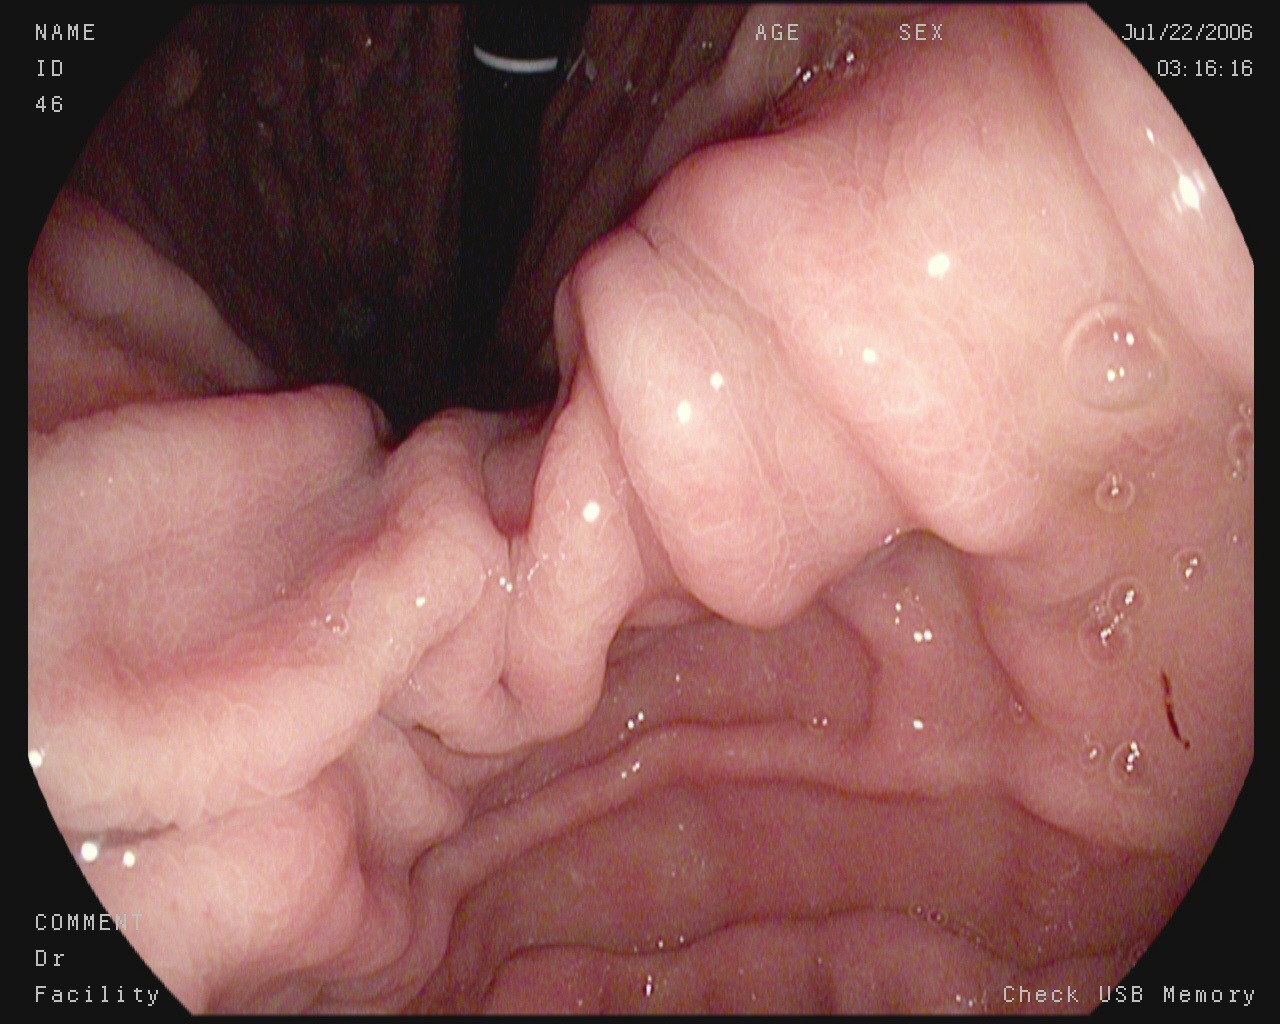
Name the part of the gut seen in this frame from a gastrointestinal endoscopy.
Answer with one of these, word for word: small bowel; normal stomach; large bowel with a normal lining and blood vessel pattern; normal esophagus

normal stomach